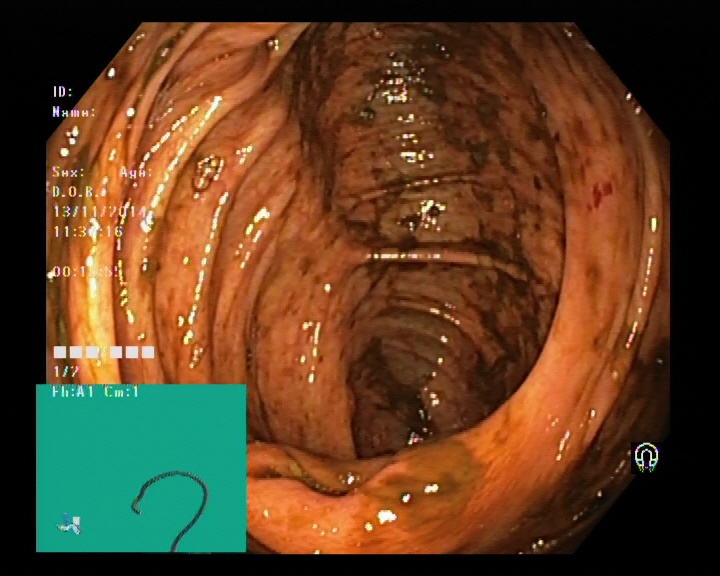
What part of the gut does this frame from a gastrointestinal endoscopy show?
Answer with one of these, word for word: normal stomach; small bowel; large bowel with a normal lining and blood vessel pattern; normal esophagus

large bowel with a normal lining and blood vessel pattern